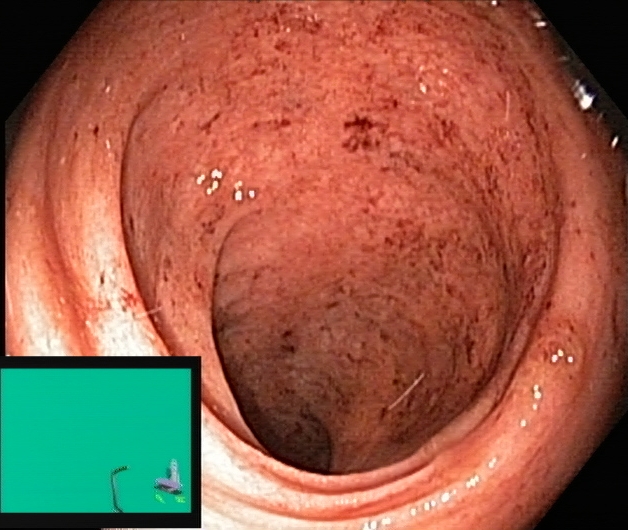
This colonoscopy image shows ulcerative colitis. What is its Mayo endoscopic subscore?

ulcerative colitis, Mayo endoscopic subscore 1